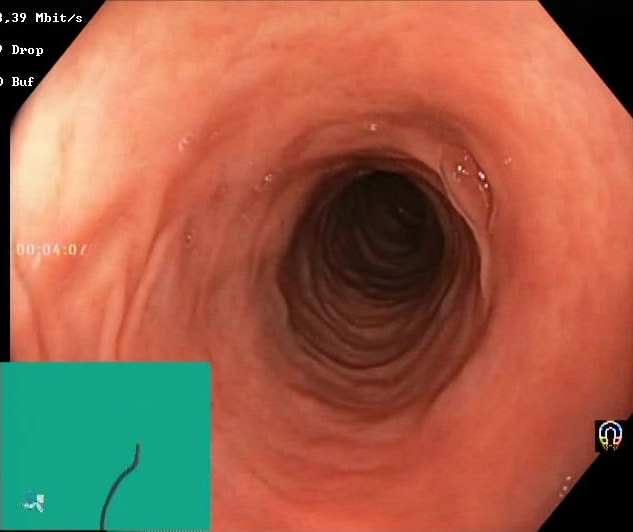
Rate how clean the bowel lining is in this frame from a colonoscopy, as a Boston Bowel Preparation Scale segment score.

Boston Bowel Preparation Scale score 2–3 (adequate preparation)